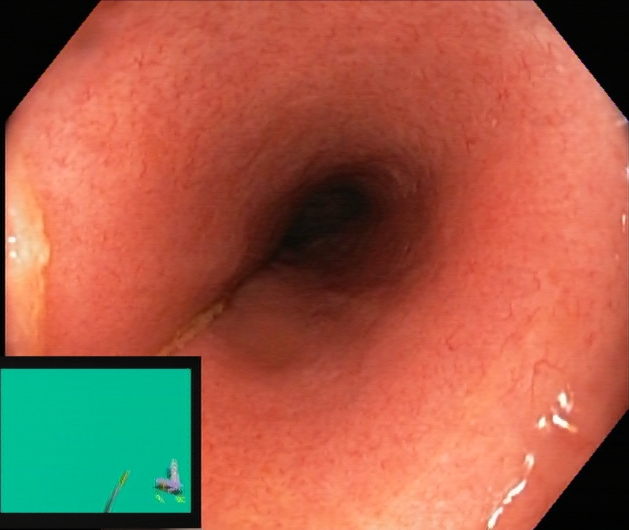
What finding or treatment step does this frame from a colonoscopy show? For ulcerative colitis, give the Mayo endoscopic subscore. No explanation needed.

ulcerative colitis, Mayo endoscopic subscore 2